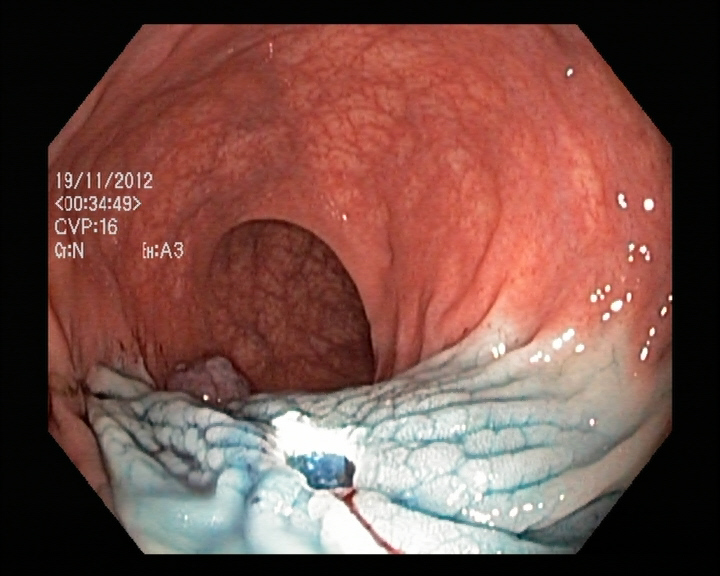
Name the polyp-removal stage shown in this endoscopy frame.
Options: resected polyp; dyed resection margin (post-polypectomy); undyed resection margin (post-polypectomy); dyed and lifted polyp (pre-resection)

dyed resection margin (post-polypectomy)